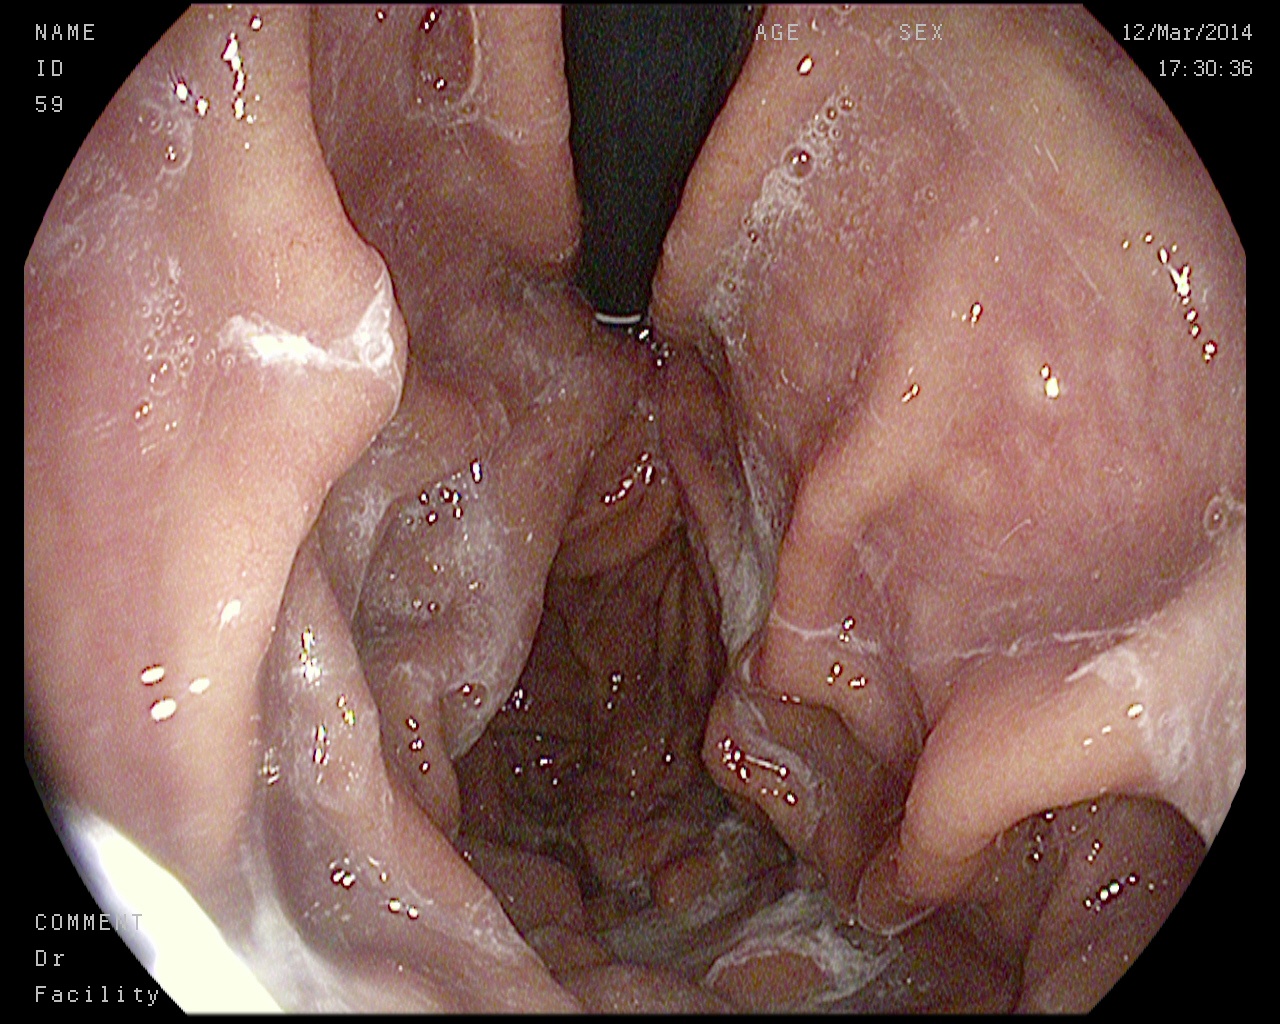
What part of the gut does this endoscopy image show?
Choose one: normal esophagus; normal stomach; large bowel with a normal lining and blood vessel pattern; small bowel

normal stomach